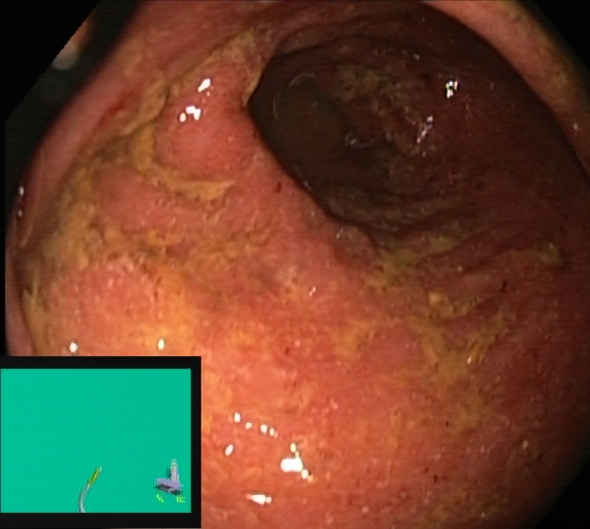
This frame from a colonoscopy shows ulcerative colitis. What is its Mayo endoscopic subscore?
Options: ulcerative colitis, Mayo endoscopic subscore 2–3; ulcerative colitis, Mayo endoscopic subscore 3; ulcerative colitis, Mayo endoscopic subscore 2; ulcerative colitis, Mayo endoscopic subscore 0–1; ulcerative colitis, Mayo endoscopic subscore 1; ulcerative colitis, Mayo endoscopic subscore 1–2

ulcerative colitis, Mayo endoscopic subscore 2